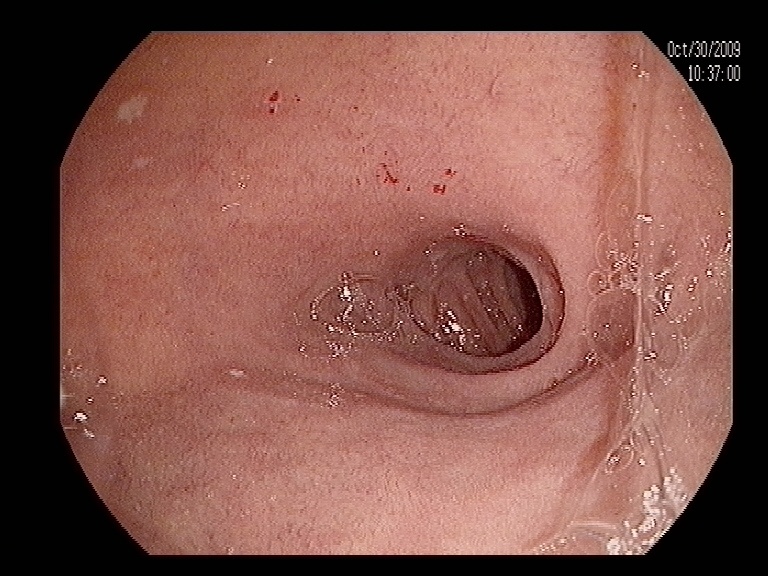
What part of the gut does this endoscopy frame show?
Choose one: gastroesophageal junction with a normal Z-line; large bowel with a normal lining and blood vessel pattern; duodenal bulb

duodenal bulb